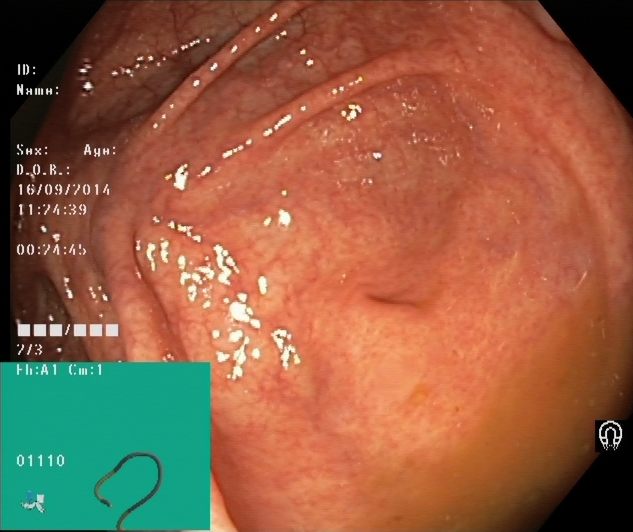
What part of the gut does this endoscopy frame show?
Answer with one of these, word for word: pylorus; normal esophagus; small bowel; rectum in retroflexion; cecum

cecum